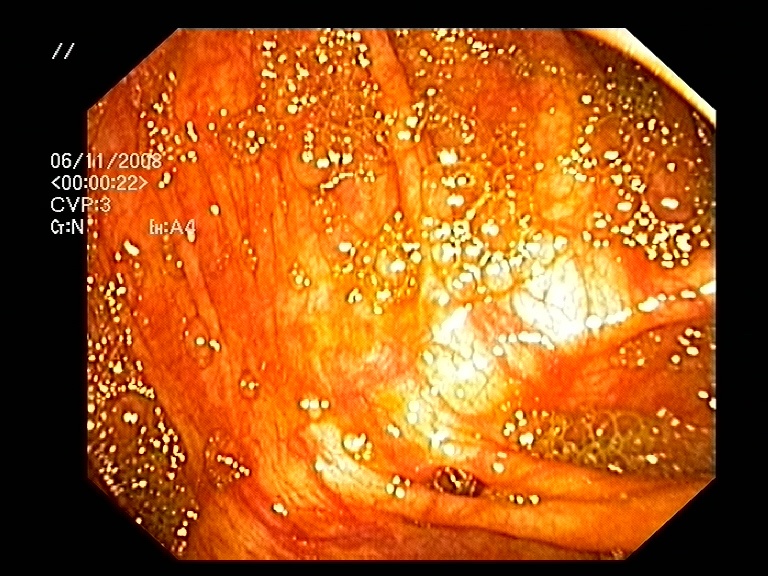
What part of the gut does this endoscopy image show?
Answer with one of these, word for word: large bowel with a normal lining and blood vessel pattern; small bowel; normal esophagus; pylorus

large bowel with a normal lining and blood vessel pattern